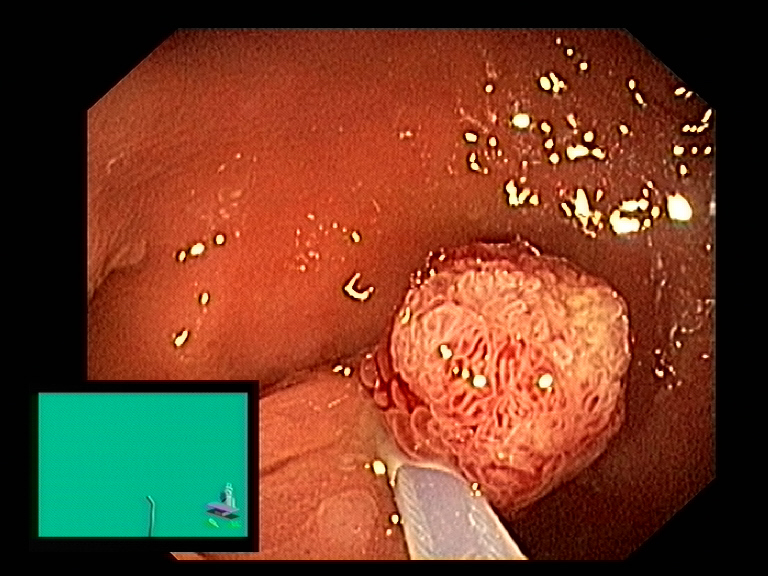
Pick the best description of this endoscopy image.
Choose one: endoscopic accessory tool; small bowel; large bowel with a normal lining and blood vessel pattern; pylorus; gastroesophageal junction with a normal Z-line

endoscopic accessory tool